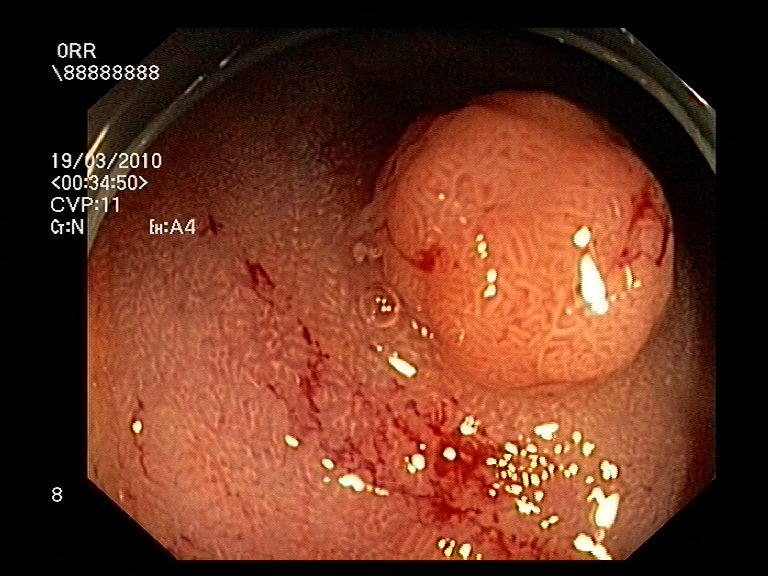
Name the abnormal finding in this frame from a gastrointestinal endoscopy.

colon polyp